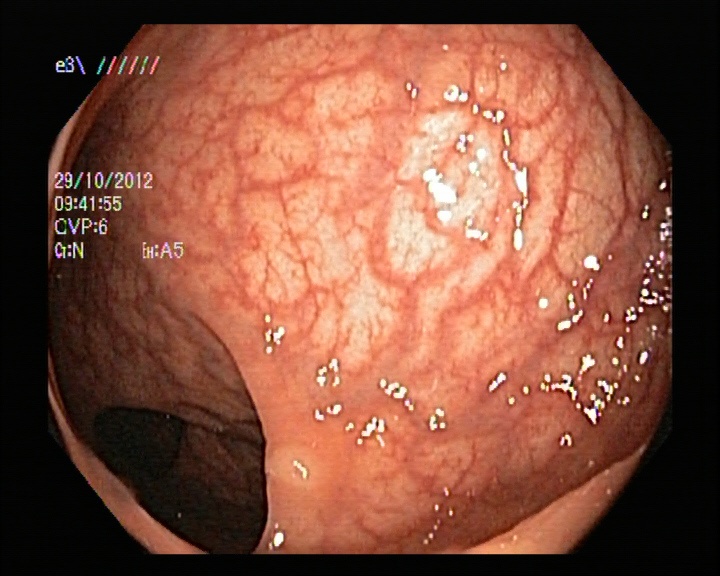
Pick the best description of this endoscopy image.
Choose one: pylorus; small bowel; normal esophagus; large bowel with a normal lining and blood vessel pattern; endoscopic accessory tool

large bowel with a normal lining and blood vessel pattern